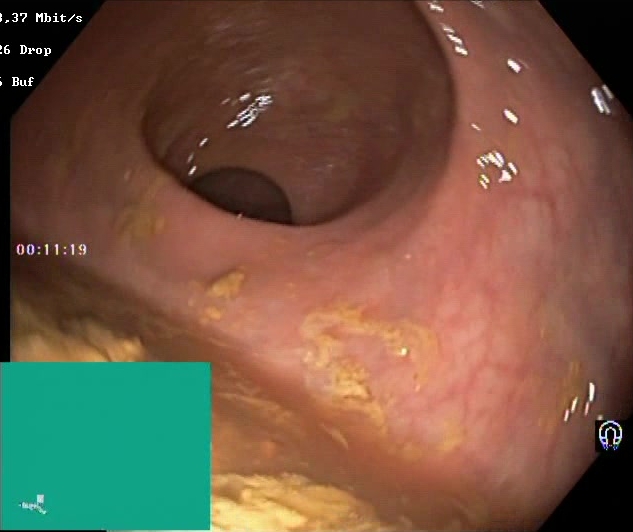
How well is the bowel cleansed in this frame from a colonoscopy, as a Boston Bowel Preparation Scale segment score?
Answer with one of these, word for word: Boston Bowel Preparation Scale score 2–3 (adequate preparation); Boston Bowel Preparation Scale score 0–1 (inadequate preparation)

Boston Bowel Preparation Scale score 0–1 (inadequate preparation)